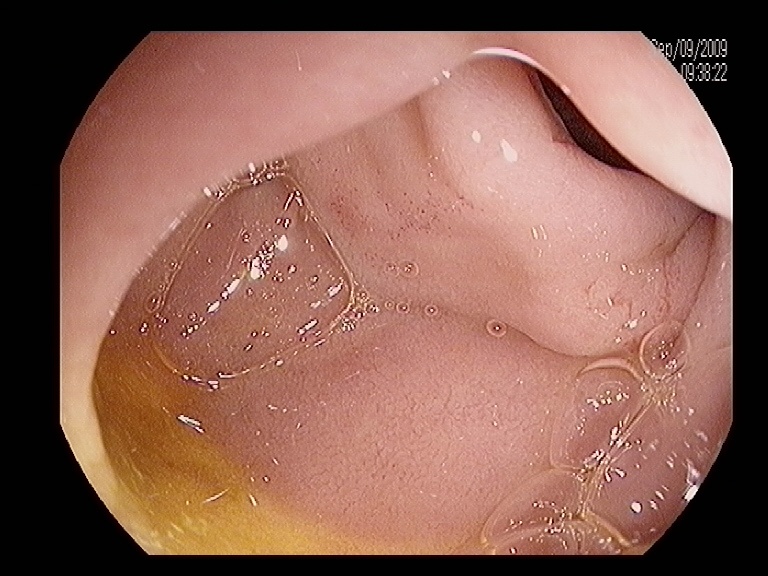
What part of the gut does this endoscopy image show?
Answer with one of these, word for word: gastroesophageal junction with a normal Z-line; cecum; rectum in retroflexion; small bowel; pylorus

small bowel